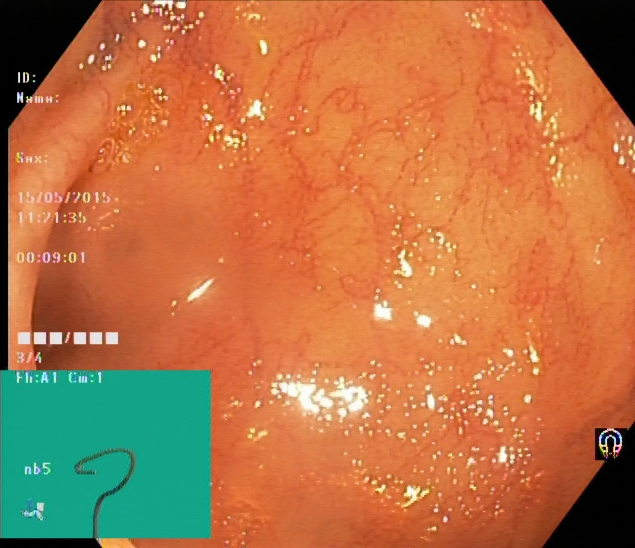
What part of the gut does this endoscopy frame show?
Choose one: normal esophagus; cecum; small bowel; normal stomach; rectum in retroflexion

cecum